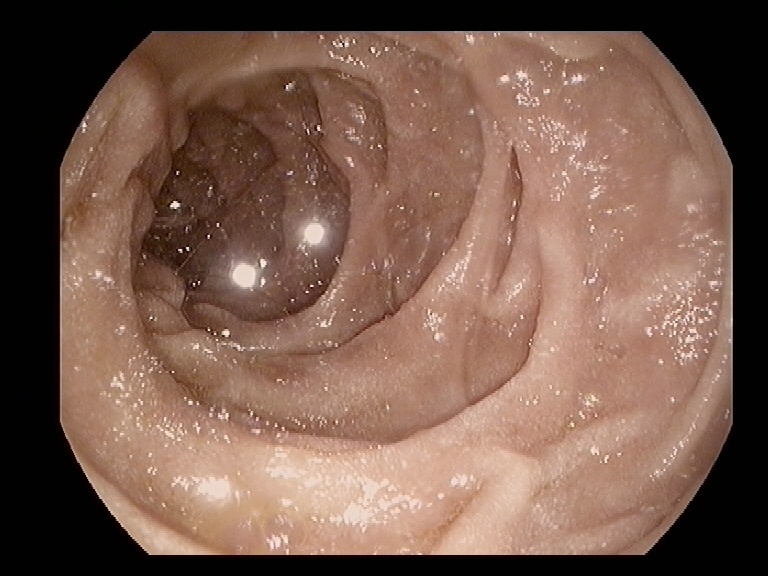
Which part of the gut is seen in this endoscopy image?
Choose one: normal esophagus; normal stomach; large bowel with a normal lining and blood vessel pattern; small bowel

small bowel